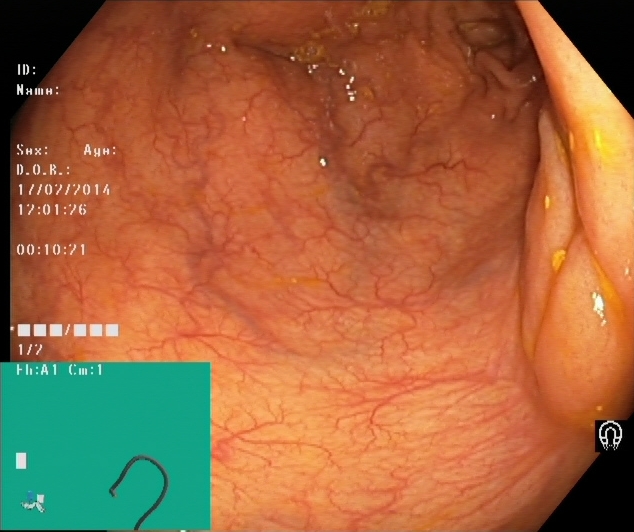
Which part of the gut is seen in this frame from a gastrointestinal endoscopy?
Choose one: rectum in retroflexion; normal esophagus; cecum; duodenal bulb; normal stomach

cecum